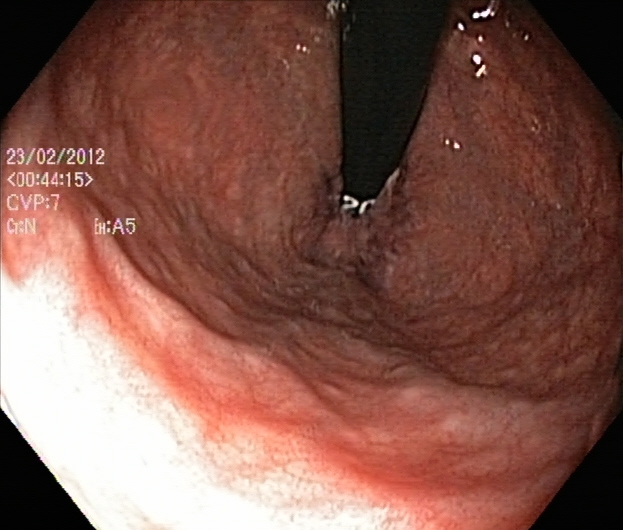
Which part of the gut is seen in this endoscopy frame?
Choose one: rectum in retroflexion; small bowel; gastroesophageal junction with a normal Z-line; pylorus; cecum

rectum in retroflexion